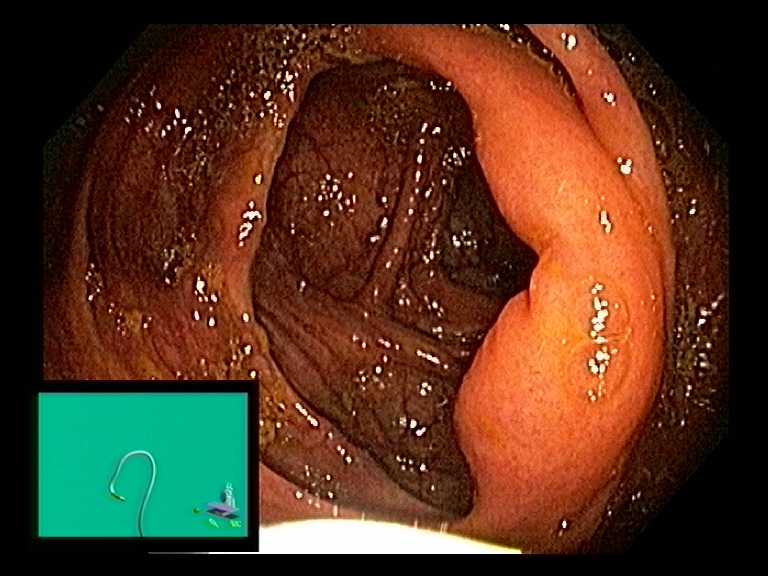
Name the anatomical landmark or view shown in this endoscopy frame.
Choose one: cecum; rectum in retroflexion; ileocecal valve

ileocecal valve